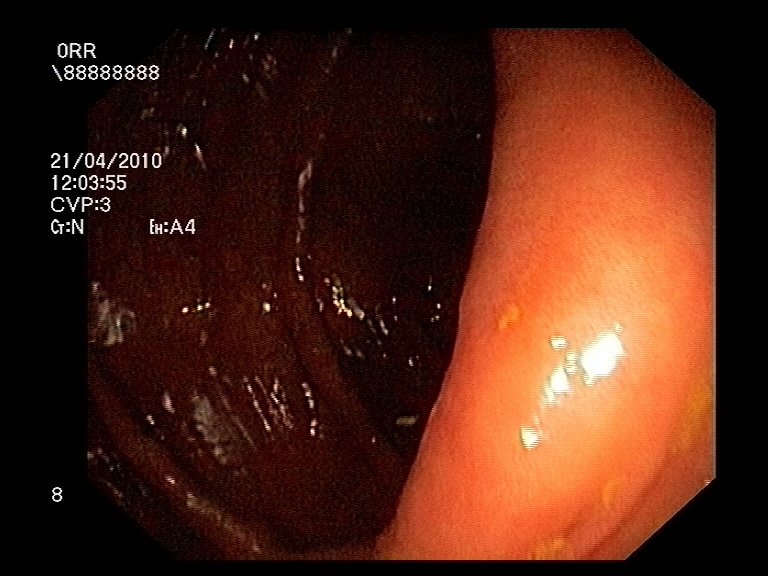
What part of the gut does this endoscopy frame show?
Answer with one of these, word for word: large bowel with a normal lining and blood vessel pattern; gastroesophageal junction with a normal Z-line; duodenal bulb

large bowel with a normal lining and blood vessel pattern